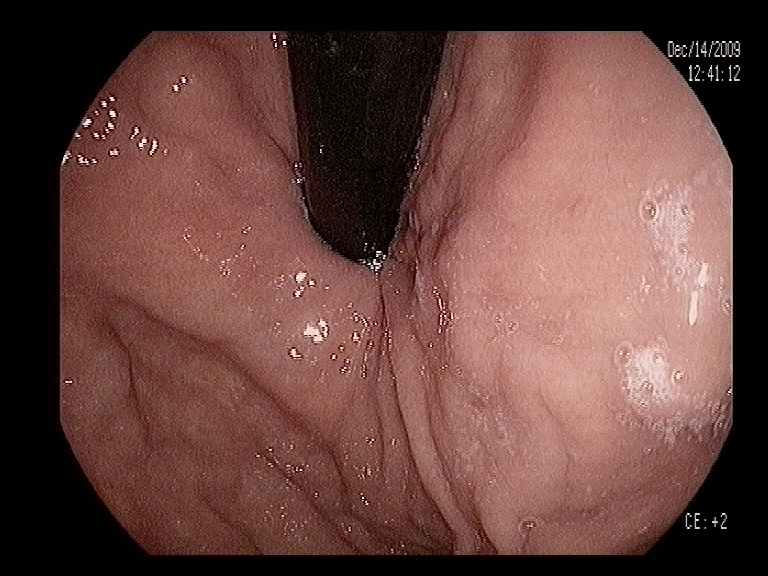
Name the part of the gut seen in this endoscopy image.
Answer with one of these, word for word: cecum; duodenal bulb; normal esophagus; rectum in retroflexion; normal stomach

normal stomach